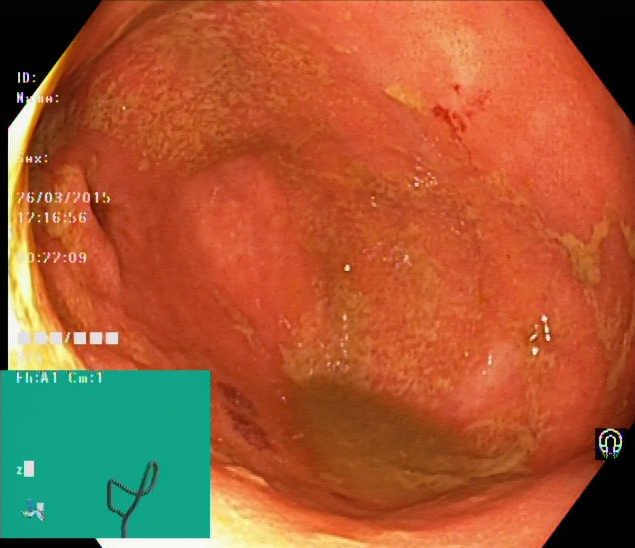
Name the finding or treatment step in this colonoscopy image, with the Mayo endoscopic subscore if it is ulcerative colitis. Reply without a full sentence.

ulcerative colitis, Mayo endoscopic subscore 1